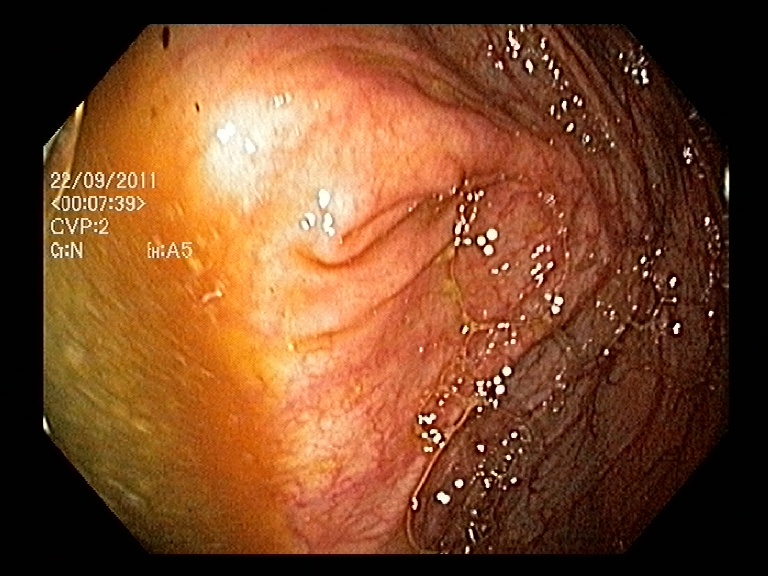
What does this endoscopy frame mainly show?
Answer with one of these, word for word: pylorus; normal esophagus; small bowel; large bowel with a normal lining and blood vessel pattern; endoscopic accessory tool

large bowel with a normal lining and blood vessel pattern